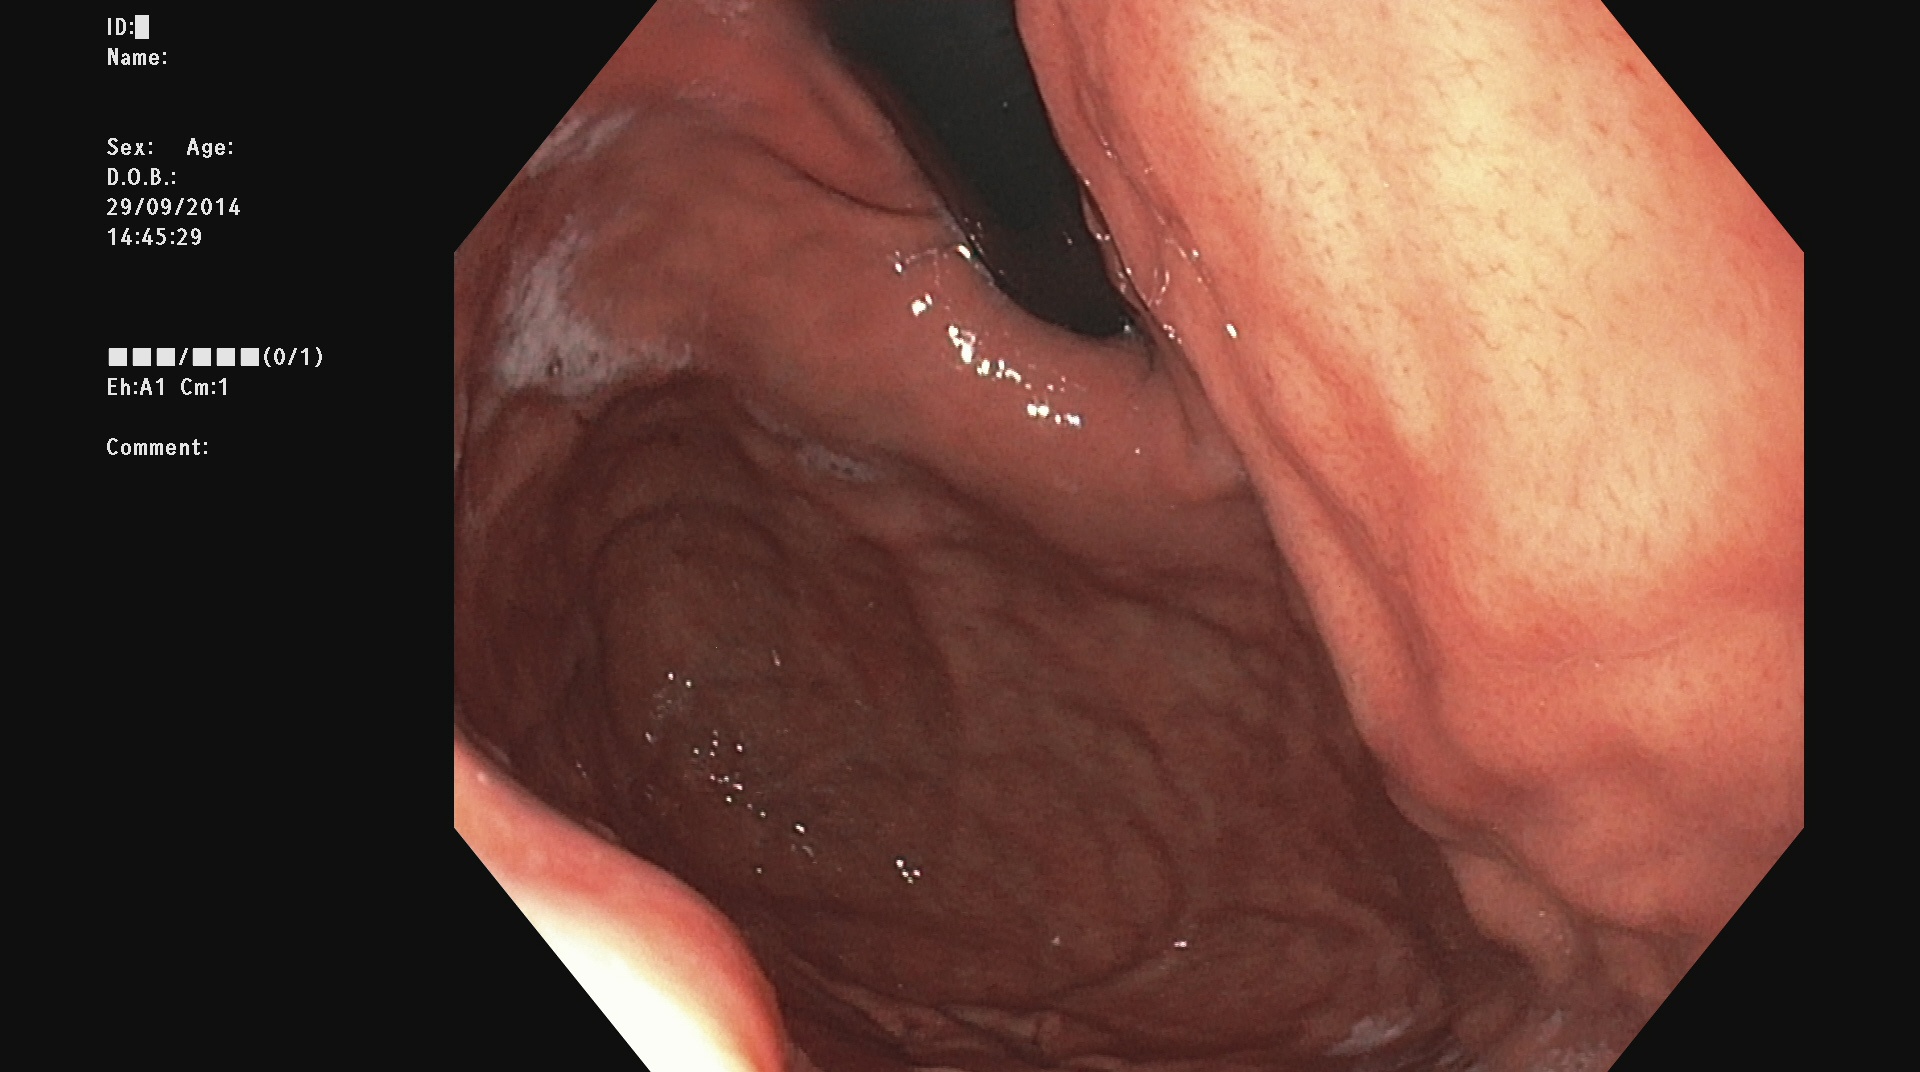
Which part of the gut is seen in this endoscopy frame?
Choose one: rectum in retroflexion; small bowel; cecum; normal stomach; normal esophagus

normal stomach